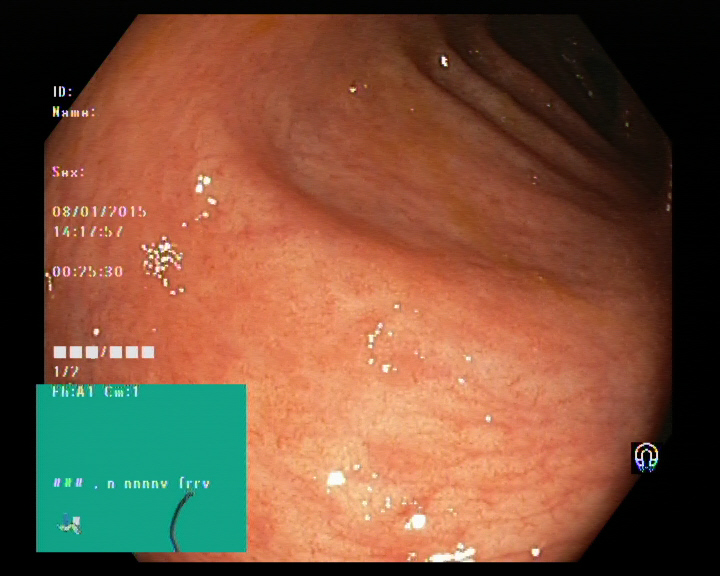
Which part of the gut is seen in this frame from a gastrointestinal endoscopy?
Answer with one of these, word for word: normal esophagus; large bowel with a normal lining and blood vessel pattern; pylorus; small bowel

large bowel with a normal lining and blood vessel pattern